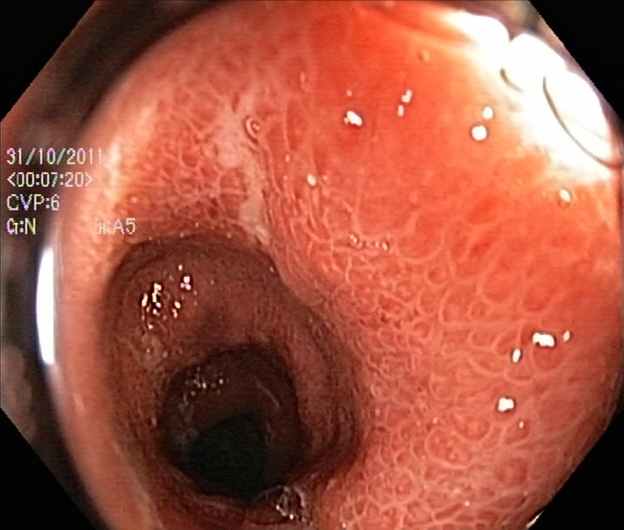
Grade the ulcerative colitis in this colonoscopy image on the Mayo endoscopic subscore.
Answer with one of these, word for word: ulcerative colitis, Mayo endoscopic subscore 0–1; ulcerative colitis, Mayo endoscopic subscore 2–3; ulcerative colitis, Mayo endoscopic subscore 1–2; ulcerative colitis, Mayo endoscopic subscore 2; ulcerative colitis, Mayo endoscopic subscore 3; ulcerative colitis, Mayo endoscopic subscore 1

ulcerative colitis, Mayo endoscopic subscore 3